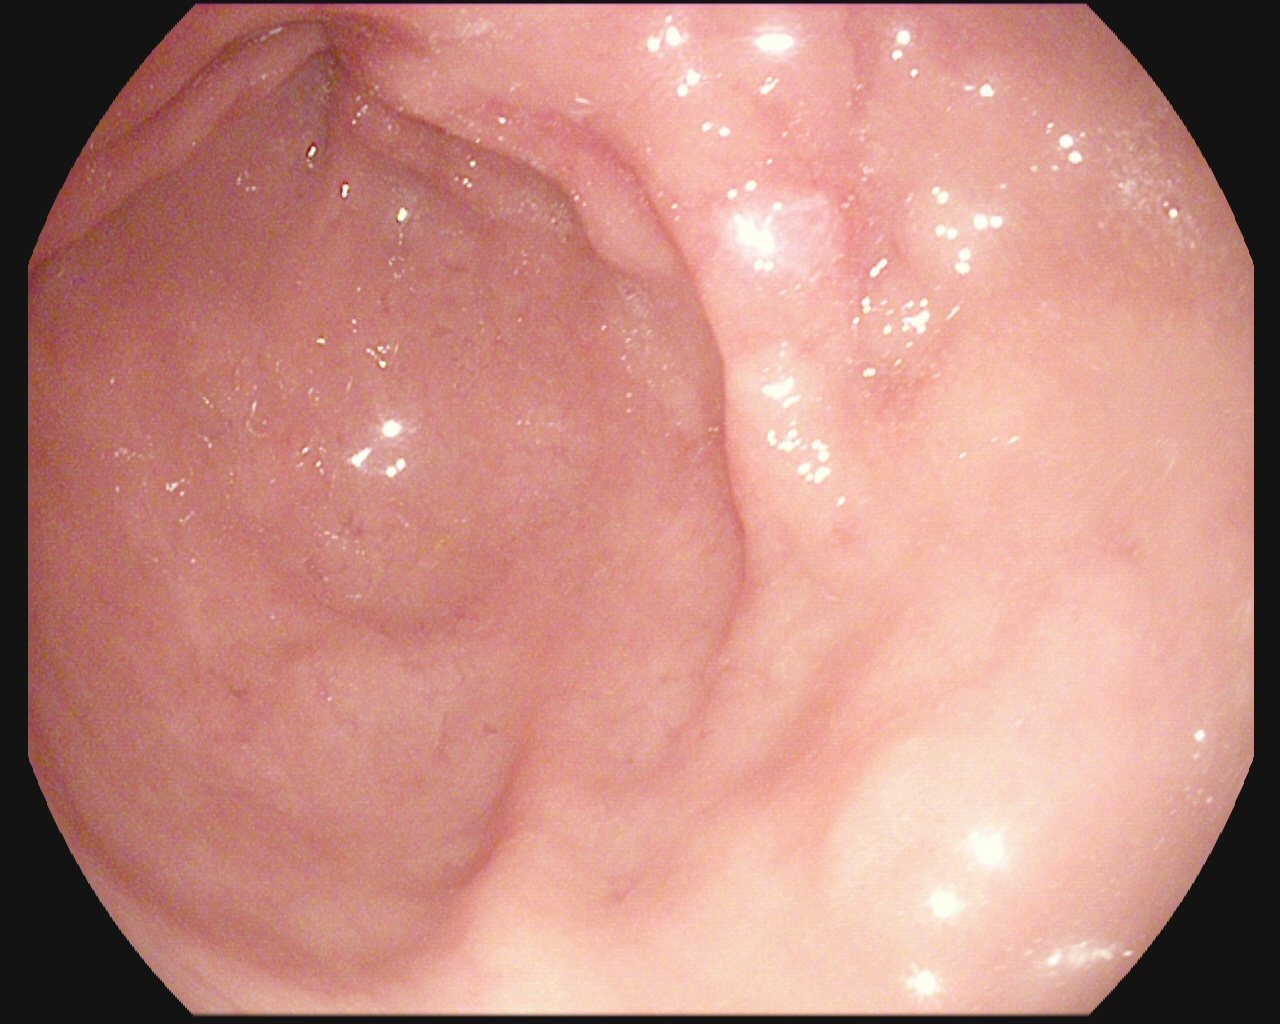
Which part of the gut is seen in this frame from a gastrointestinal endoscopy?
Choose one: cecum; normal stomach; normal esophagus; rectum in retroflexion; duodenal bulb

normal stomach